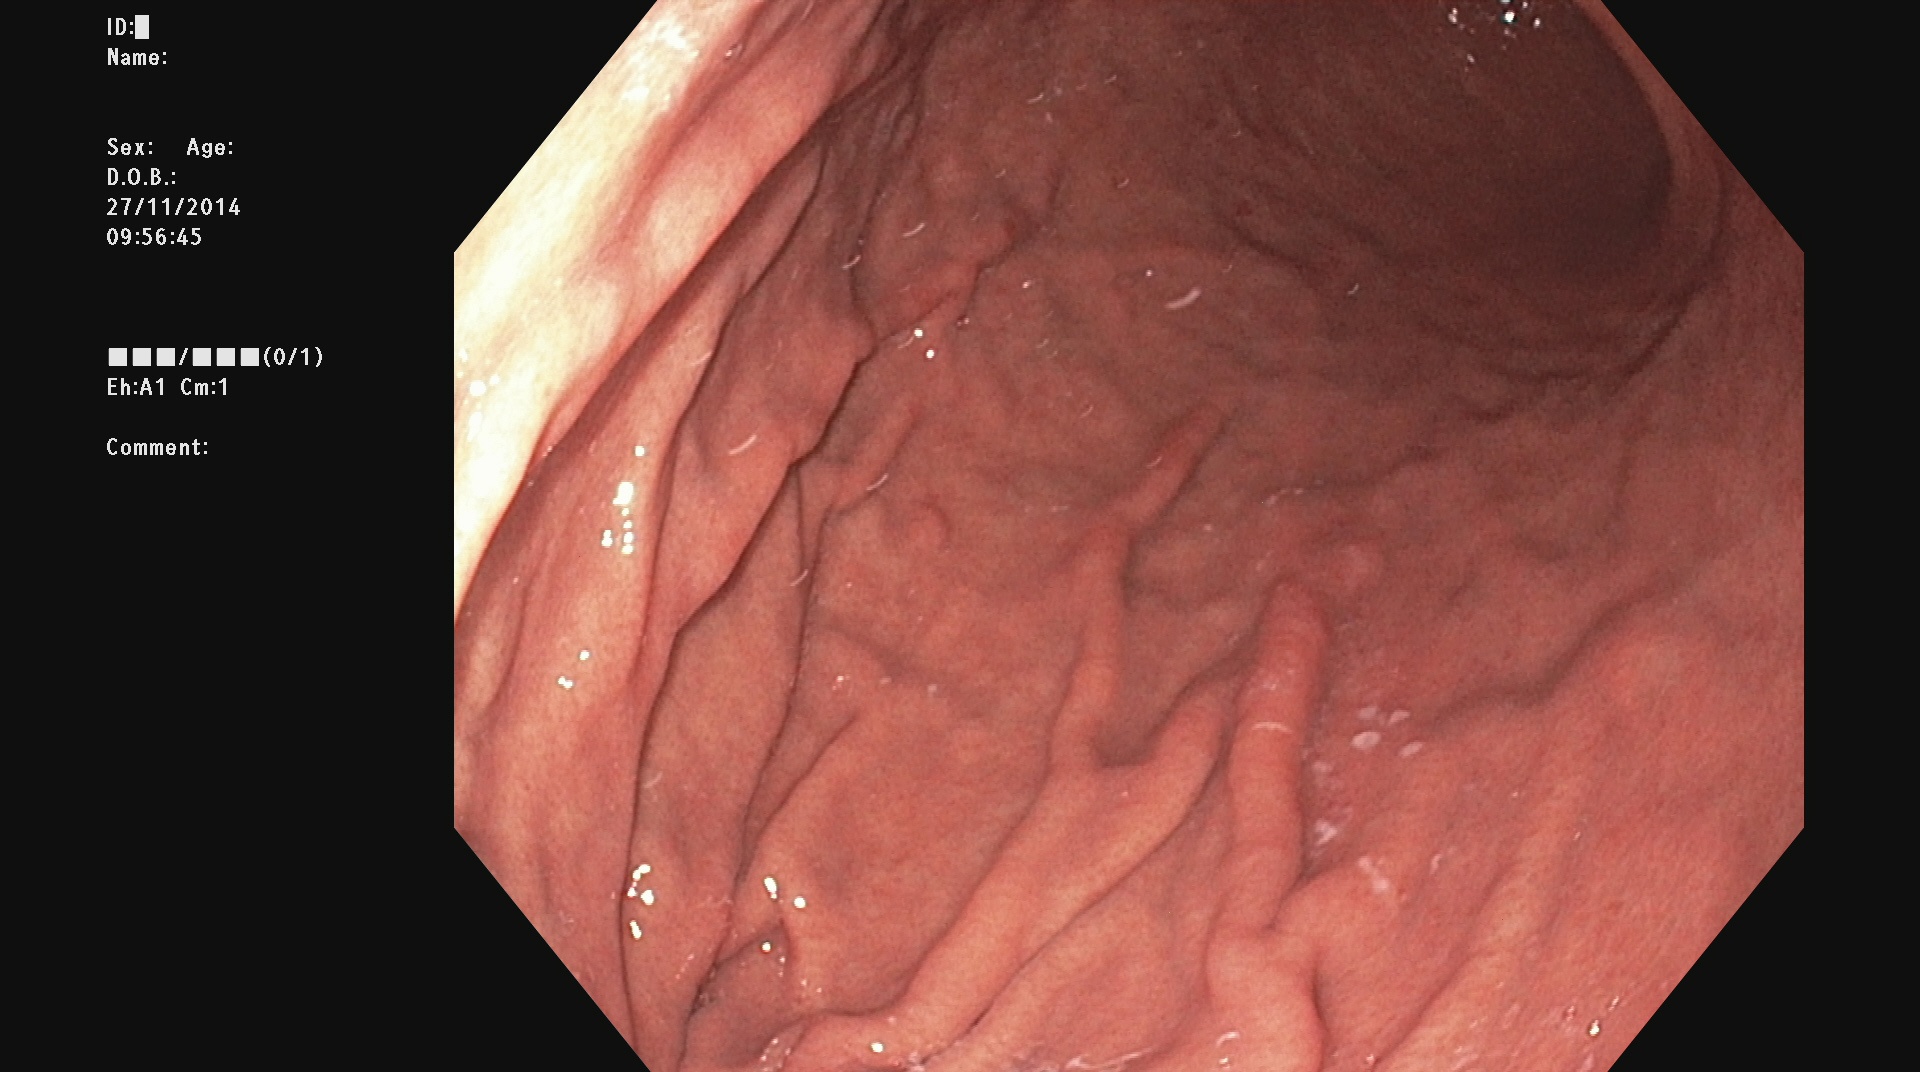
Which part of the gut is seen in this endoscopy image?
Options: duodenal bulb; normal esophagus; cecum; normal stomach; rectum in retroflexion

normal stomach